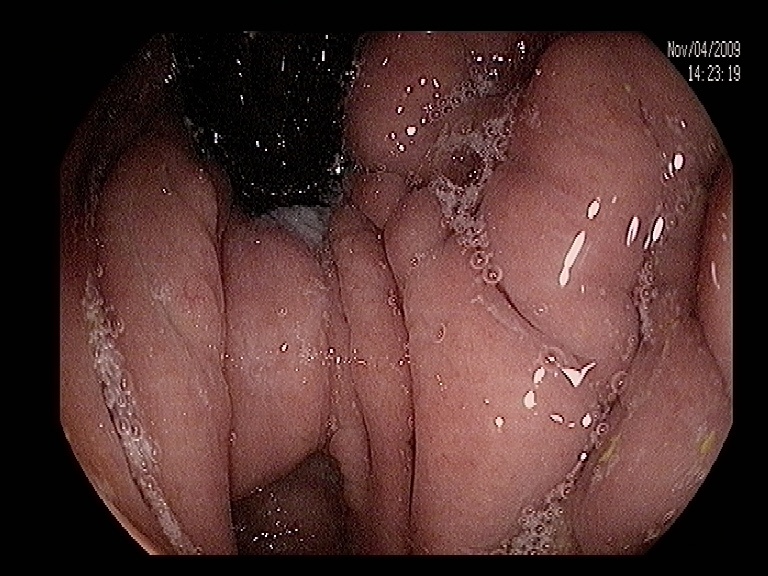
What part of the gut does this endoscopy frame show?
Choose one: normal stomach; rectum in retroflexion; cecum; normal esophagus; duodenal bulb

normal stomach